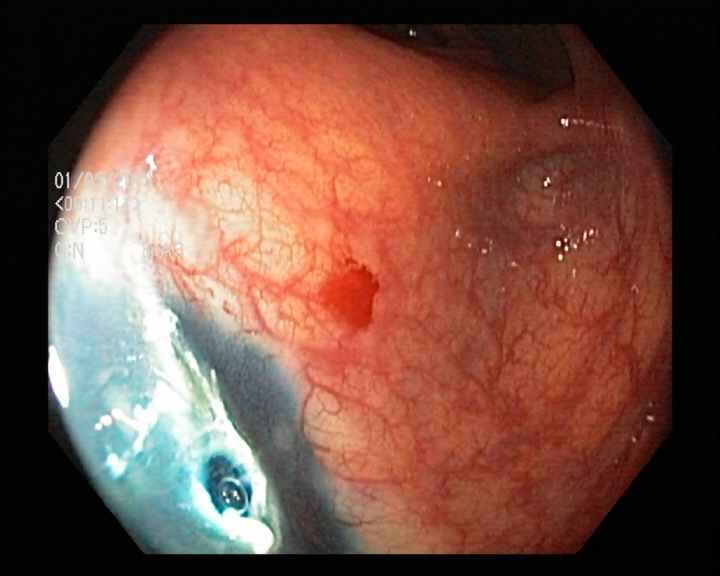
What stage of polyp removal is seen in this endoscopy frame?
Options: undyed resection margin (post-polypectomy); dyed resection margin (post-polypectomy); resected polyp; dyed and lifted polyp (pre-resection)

dyed resection margin (post-polypectomy)